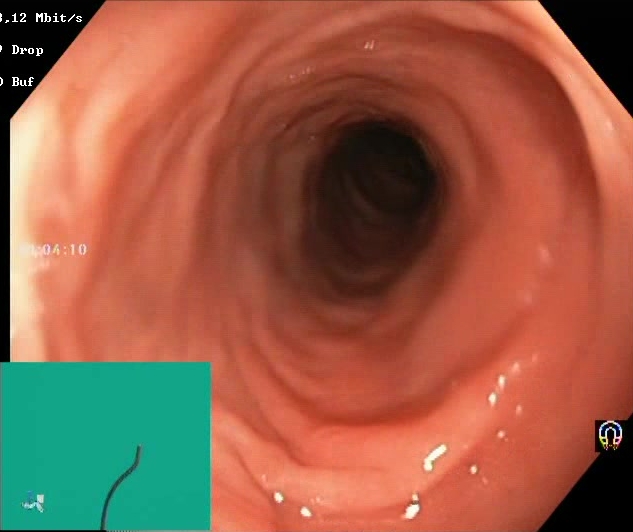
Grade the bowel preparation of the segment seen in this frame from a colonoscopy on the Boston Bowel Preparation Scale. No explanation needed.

Boston Bowel Preparation Scale score 2–3 (adequate preparation)